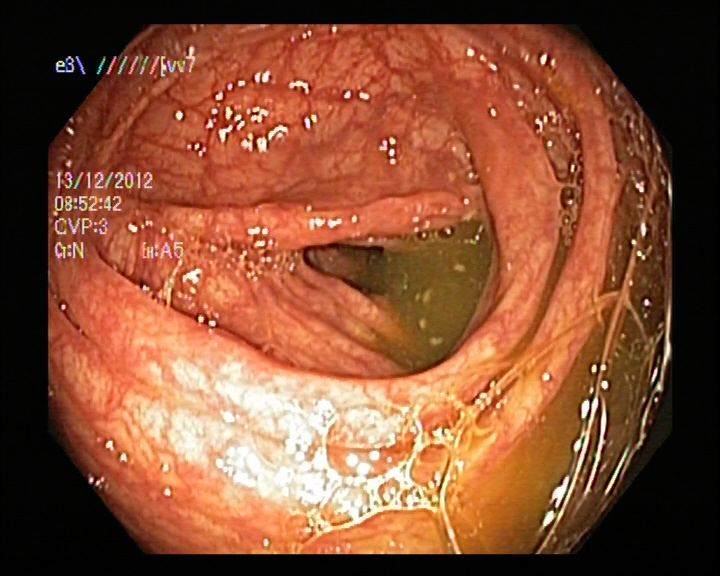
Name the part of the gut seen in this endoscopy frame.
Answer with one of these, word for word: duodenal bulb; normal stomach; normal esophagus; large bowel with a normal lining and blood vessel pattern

large bowel with a normal lining and blood vessel pattern